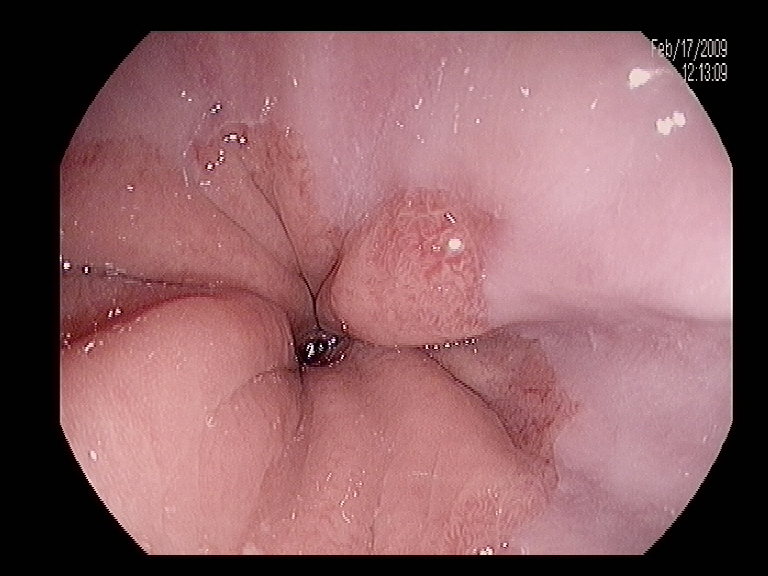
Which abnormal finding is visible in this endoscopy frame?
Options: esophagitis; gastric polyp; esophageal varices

esophagitis